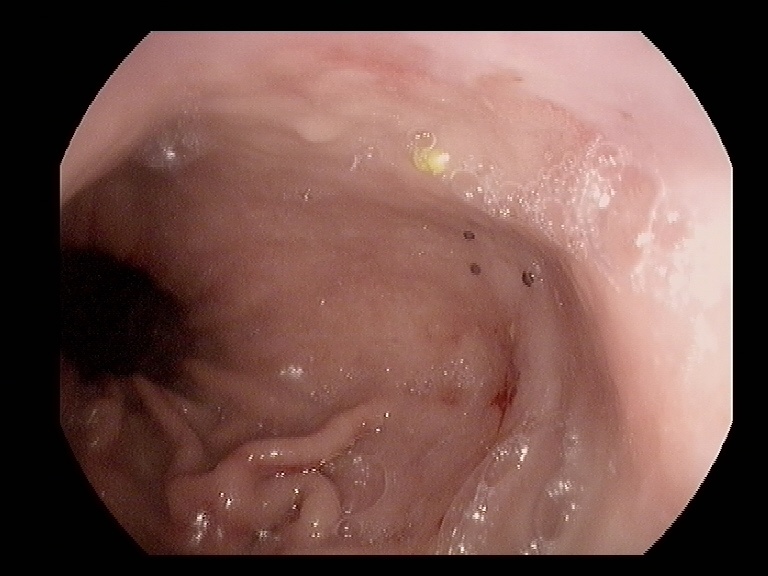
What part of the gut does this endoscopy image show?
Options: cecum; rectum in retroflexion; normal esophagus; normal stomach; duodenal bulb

normal stomach